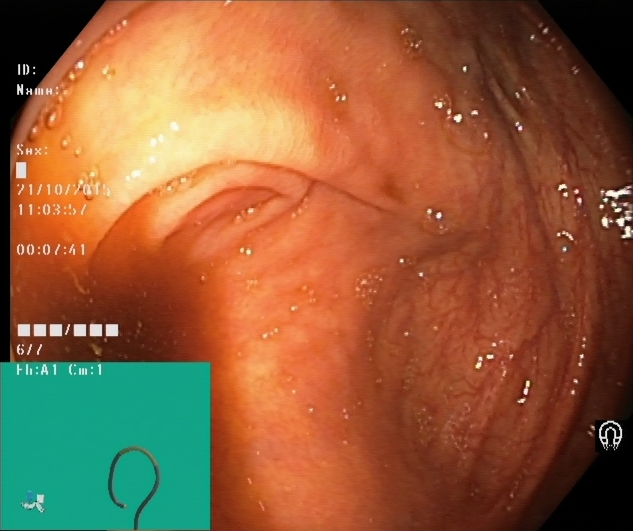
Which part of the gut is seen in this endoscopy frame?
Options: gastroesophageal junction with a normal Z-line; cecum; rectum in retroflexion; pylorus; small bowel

cecum